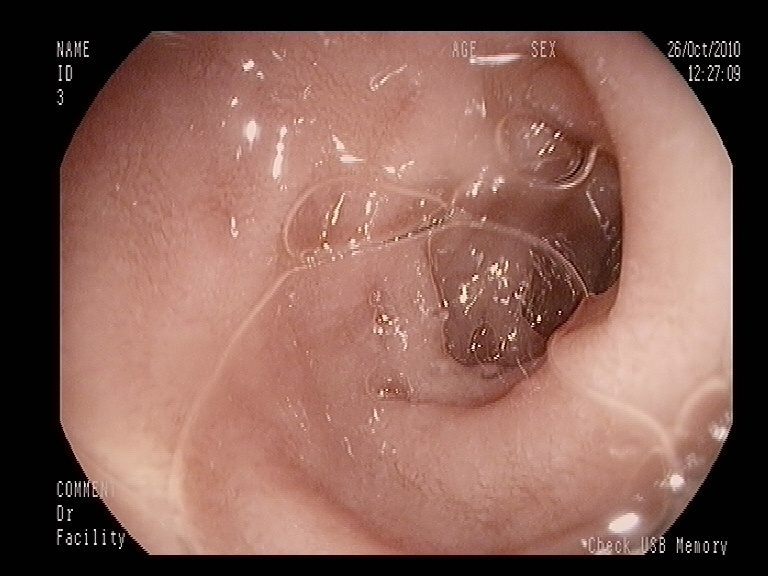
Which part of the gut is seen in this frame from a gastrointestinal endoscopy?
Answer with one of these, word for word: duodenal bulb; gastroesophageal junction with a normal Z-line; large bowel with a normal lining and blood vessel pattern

duodenal bulb